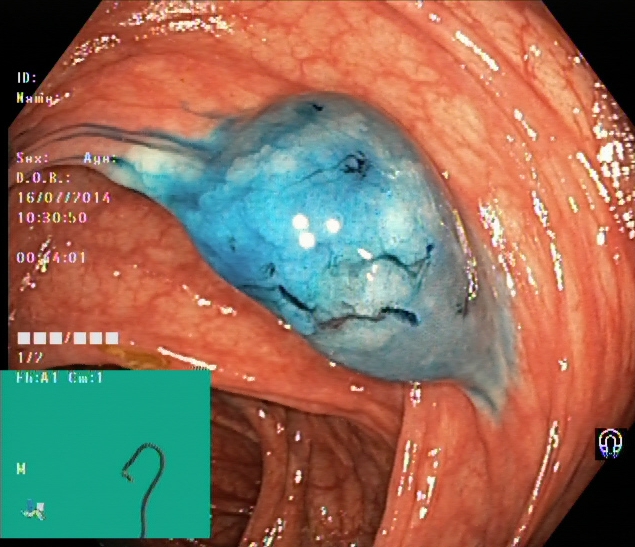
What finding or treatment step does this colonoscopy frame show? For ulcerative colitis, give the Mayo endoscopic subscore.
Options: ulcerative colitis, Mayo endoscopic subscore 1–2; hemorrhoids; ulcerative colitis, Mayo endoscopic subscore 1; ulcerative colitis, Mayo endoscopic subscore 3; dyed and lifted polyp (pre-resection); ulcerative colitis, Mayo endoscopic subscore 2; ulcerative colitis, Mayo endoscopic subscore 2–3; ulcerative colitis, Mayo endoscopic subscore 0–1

dyed and lifted polyp (pre-resection)